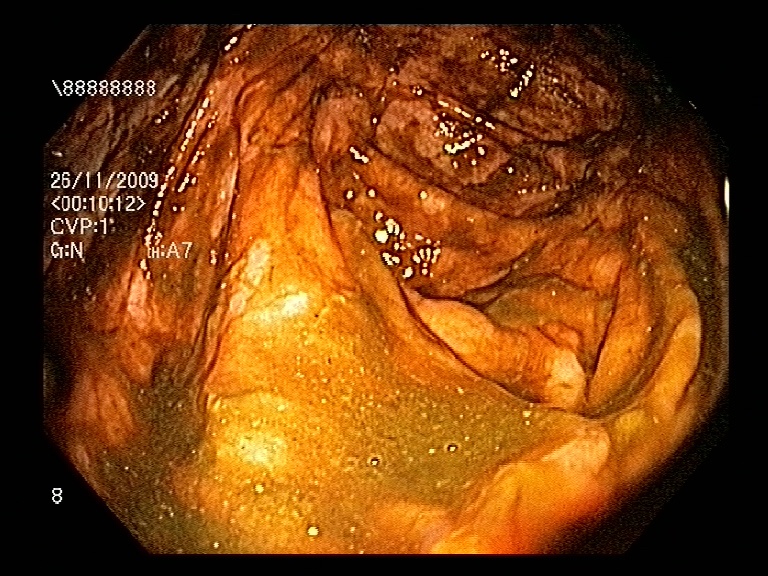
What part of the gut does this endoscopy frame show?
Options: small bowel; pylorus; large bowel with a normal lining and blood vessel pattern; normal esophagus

large bowel with a normal lining and blood vessel pattern